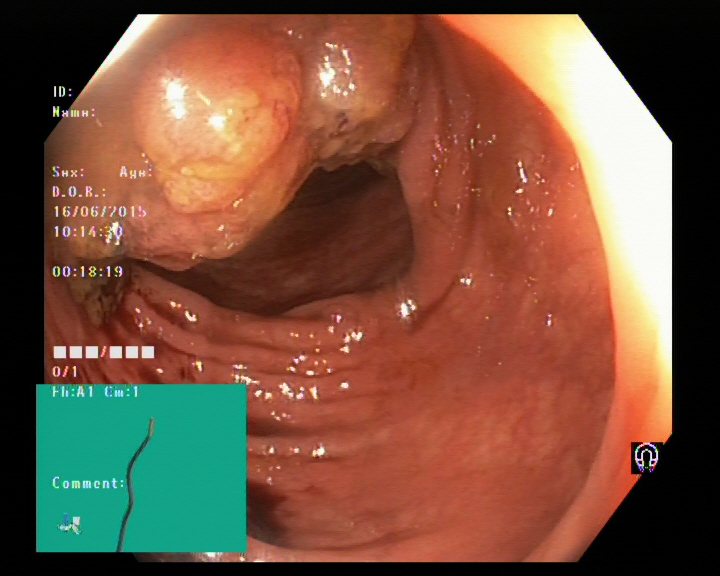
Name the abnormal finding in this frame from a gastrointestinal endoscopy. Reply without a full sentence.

colon polyp